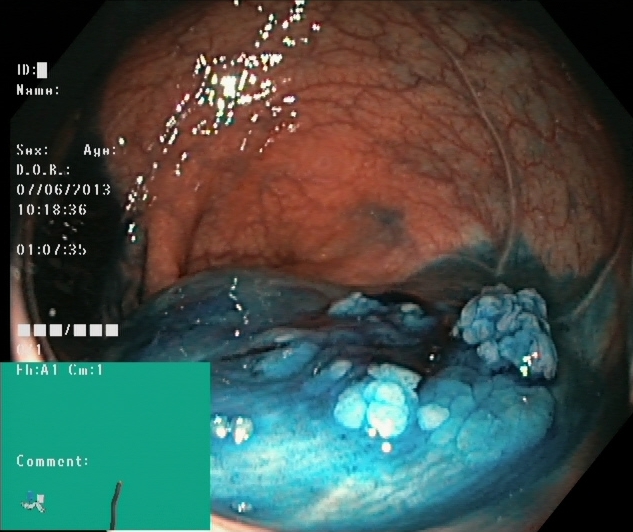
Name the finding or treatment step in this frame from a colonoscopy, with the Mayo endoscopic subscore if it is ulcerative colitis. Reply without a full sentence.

dyed and lifted polyp (pre-resection)